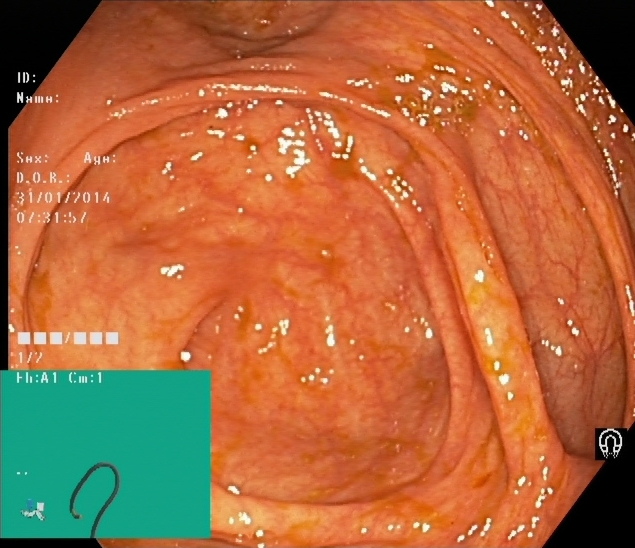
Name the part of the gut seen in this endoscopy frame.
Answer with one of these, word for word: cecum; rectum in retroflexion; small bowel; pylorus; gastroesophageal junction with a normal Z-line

cecum